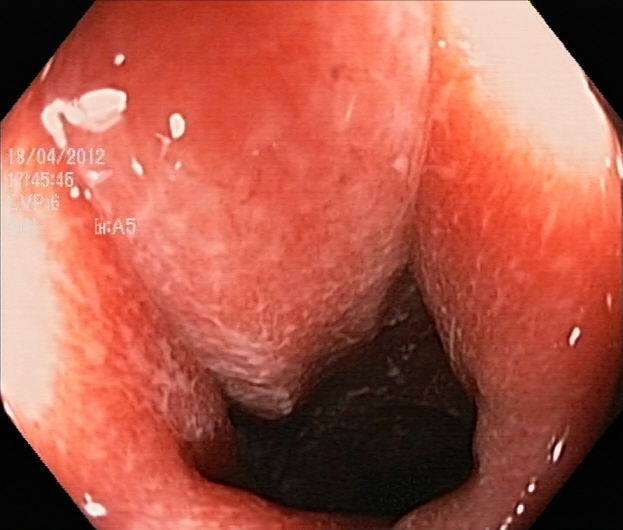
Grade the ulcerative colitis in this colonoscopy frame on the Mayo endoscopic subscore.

ulcerative colitis, Mayo endoscopic subscore 2